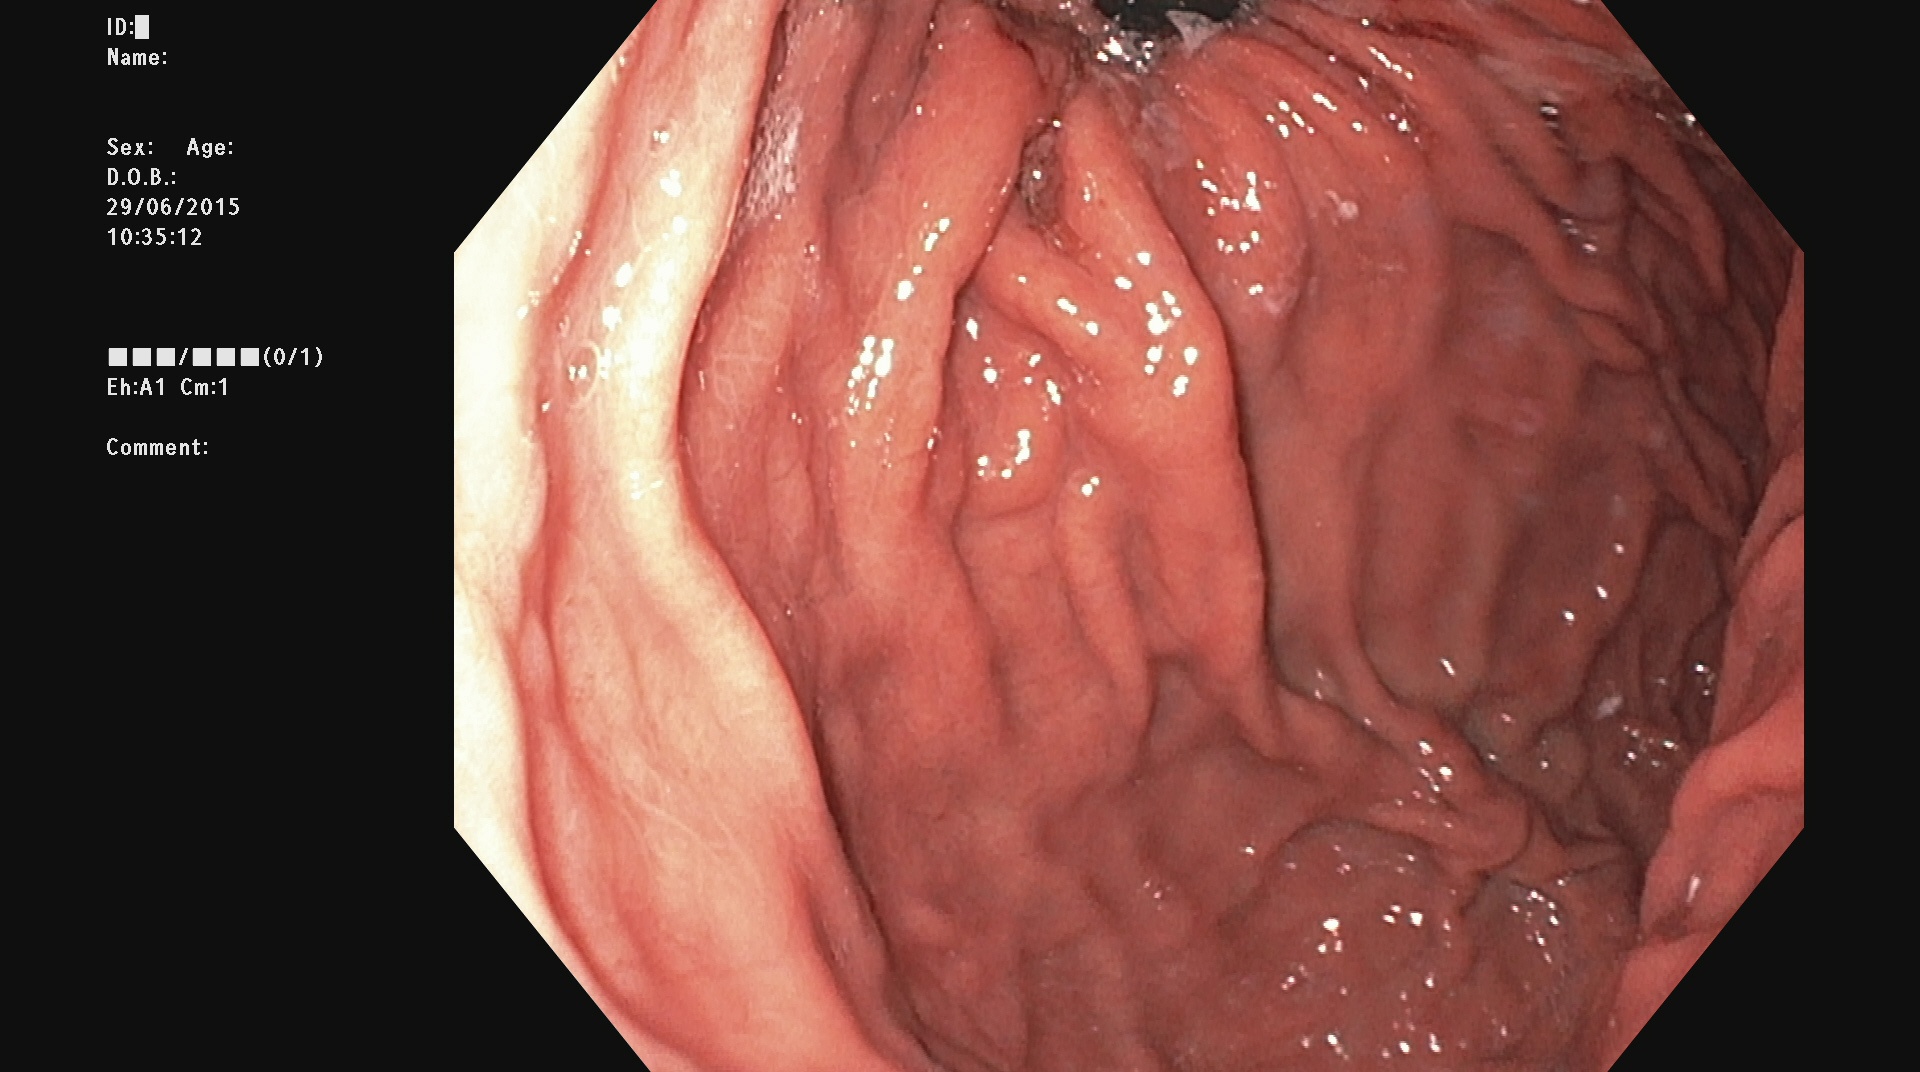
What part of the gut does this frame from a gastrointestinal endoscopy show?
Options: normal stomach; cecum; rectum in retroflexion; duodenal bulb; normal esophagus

normal stomach